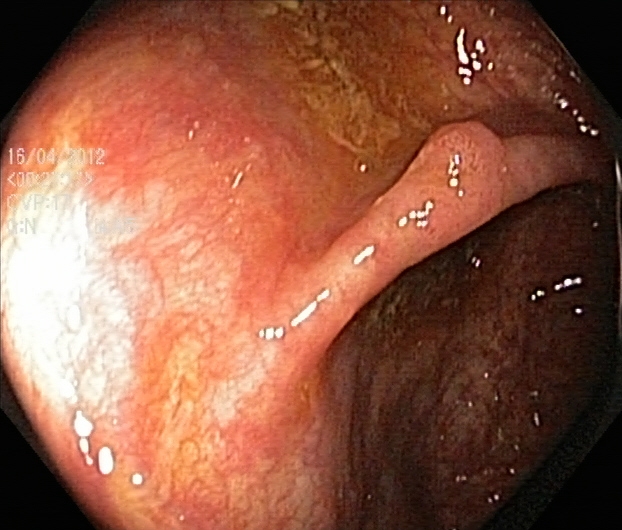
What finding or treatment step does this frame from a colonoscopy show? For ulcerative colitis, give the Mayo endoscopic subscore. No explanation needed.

ulcerative colitis, Mayo endoscopic subscore 1